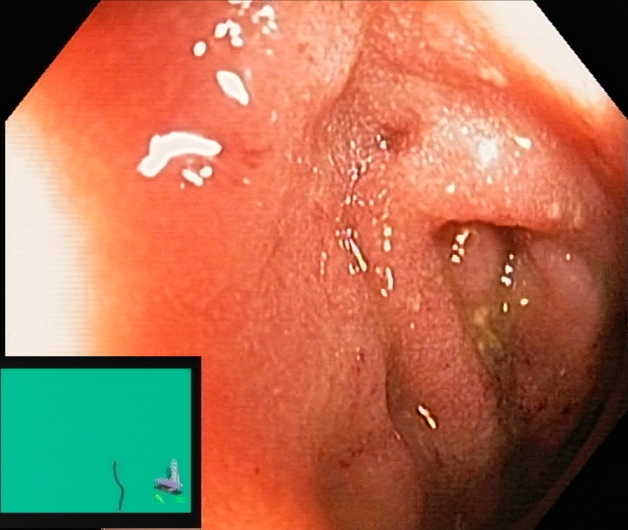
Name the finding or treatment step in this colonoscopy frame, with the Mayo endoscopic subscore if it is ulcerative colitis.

ulcerative colitis, Mayo endoscopic subscore 2